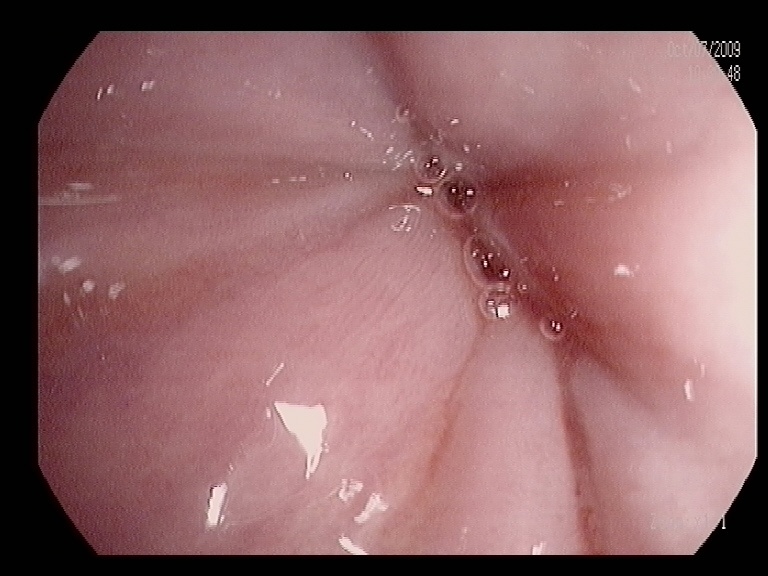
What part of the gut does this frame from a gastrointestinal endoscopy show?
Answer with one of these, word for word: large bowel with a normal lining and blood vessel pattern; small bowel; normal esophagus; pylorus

normal esophagus